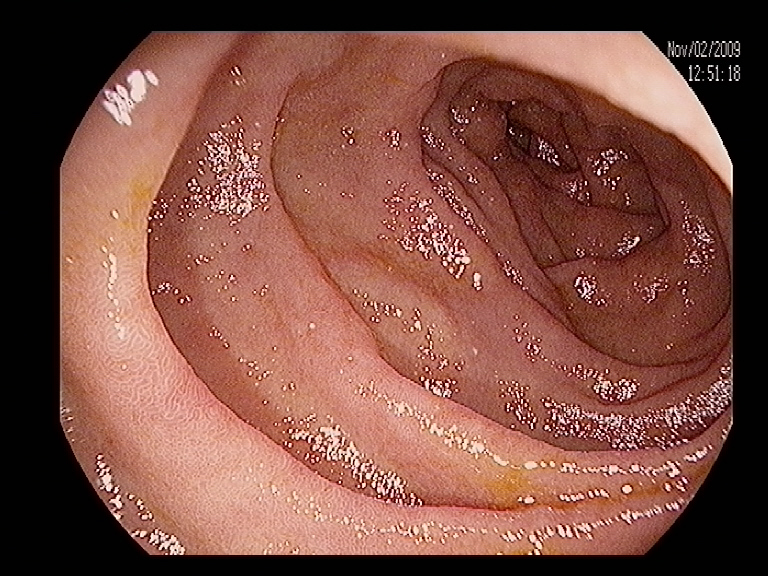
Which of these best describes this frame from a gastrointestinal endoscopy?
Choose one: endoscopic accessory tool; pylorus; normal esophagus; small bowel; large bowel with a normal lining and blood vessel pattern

small bowel